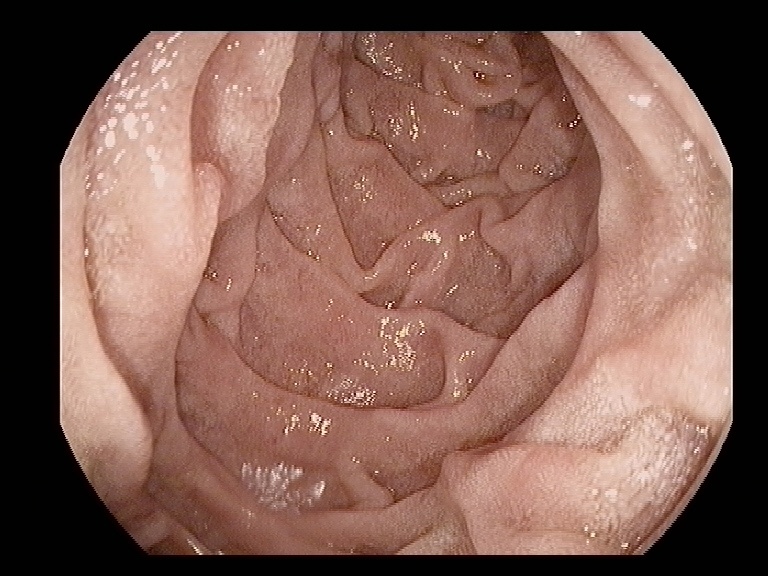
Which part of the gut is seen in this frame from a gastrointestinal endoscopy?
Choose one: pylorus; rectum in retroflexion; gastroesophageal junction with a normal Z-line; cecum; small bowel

small bowel